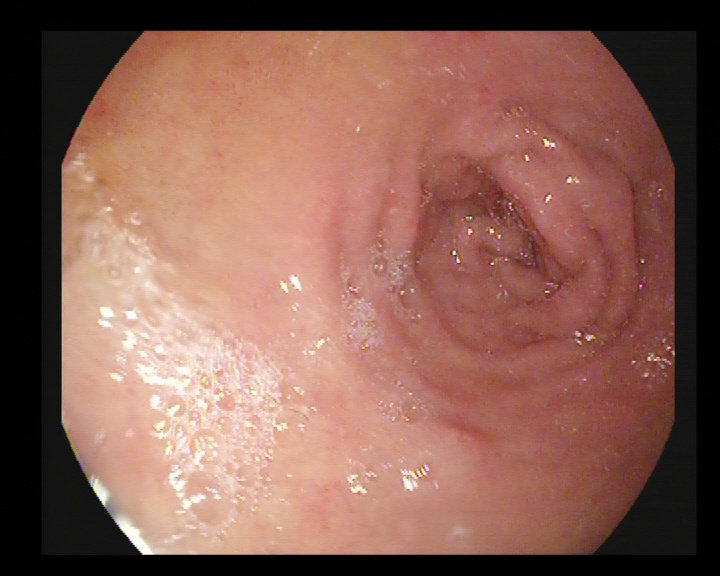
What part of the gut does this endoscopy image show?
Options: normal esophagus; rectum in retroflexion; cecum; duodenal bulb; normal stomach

duodenal bulb